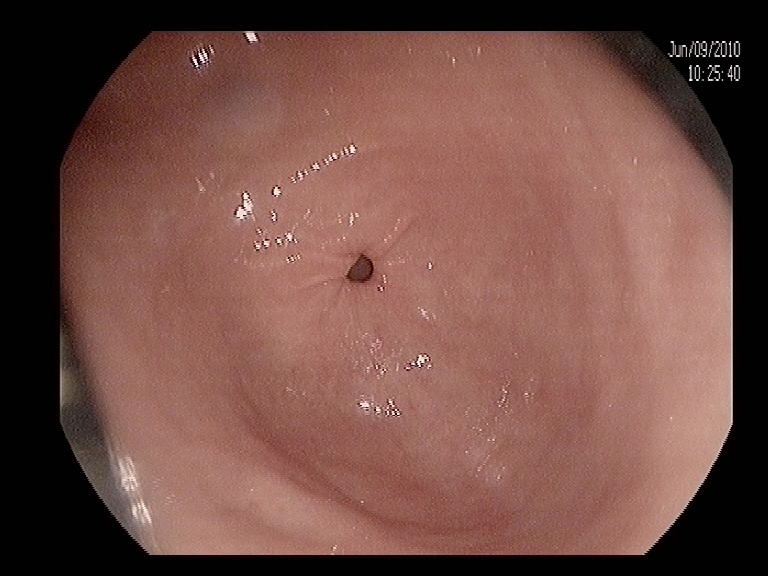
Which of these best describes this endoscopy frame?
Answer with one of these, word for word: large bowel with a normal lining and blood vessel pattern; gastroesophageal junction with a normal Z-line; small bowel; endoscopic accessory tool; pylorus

pylorus